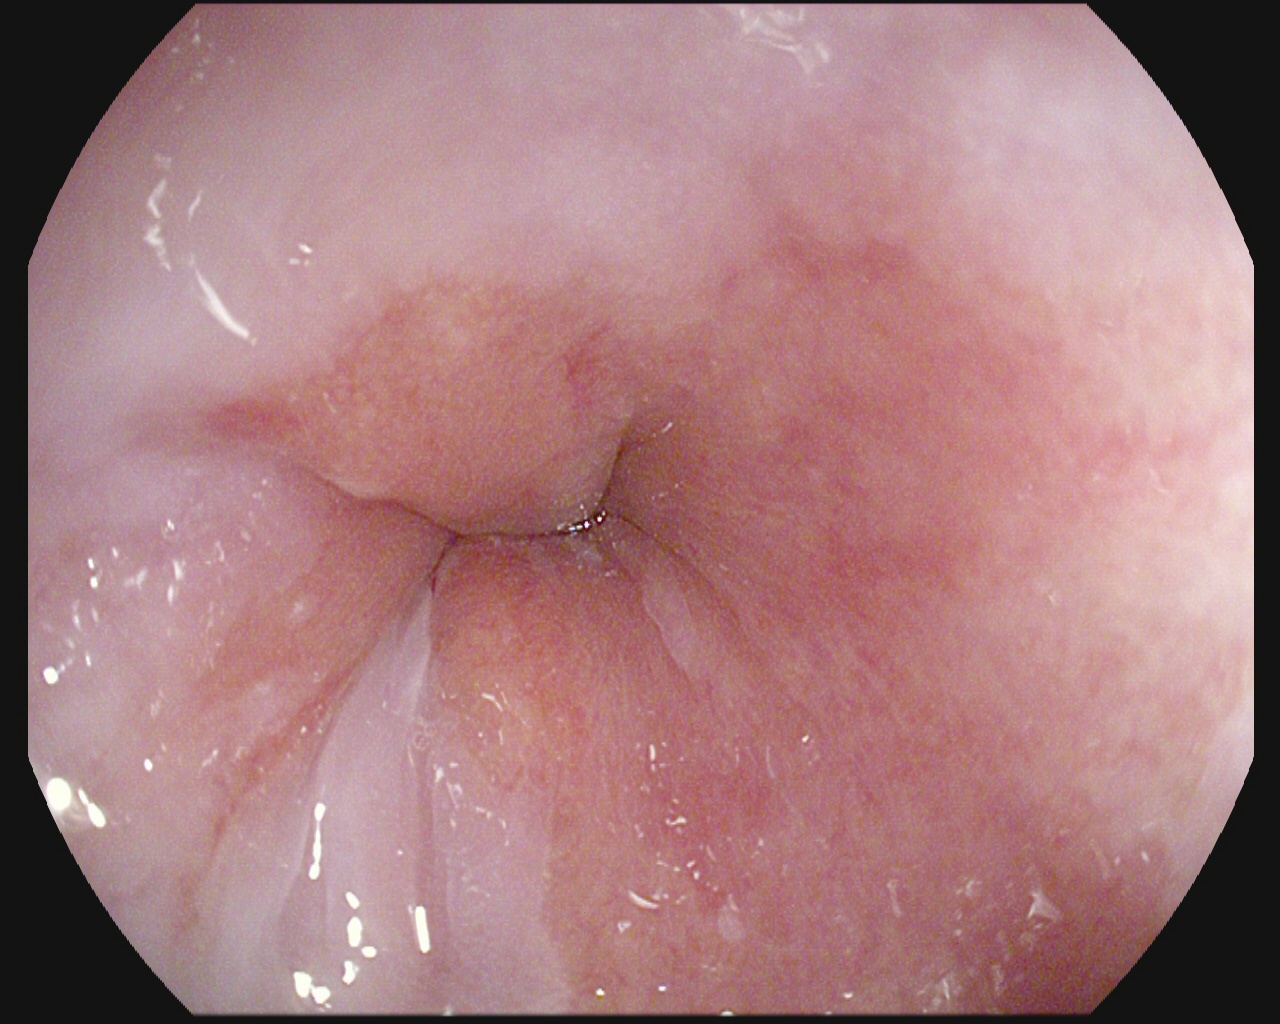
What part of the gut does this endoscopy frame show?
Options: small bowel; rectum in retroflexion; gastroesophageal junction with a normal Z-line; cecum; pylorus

gastroesophageal junction with a normal Z-line